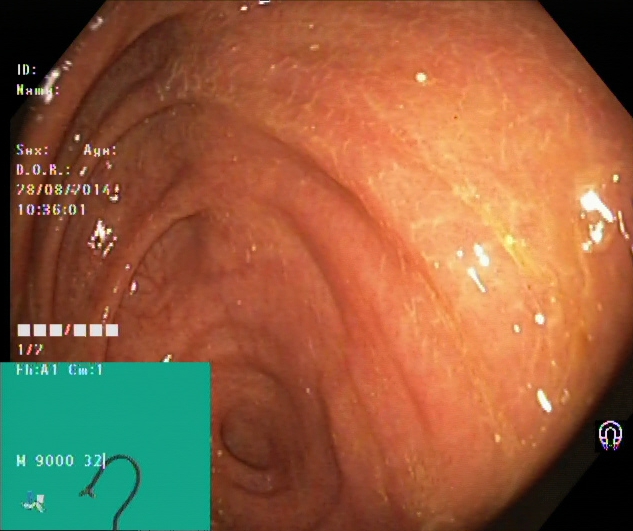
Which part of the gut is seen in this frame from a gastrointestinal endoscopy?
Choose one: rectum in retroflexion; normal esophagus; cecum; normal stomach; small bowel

cecum